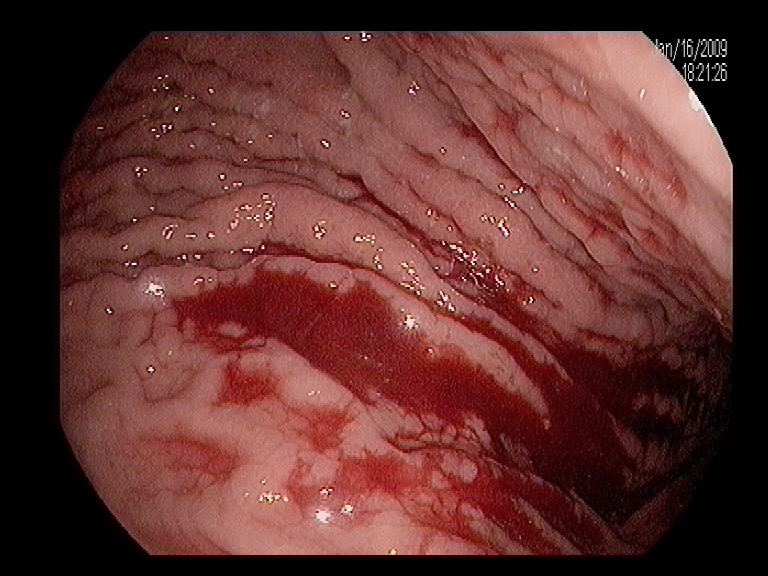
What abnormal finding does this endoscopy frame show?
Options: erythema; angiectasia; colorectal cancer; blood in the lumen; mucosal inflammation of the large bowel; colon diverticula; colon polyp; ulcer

blood in the lumen